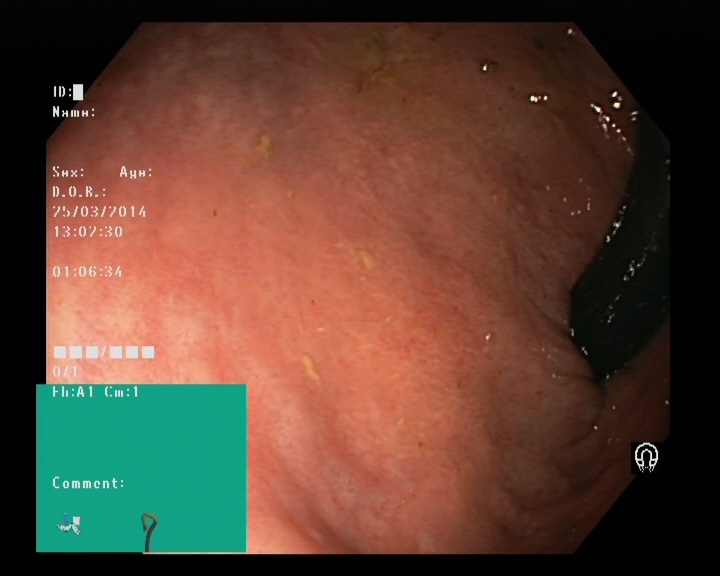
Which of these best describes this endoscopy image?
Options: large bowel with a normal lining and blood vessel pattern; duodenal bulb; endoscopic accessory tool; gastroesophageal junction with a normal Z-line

large bowel with a normal lining and blood vessel pattern